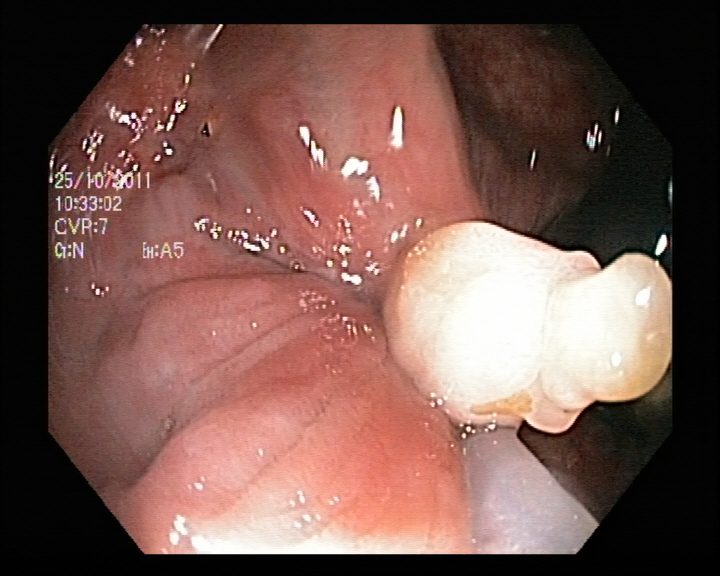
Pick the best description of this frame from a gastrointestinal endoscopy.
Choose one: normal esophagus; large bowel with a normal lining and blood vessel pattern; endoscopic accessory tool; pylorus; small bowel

endoscopic accessory tool